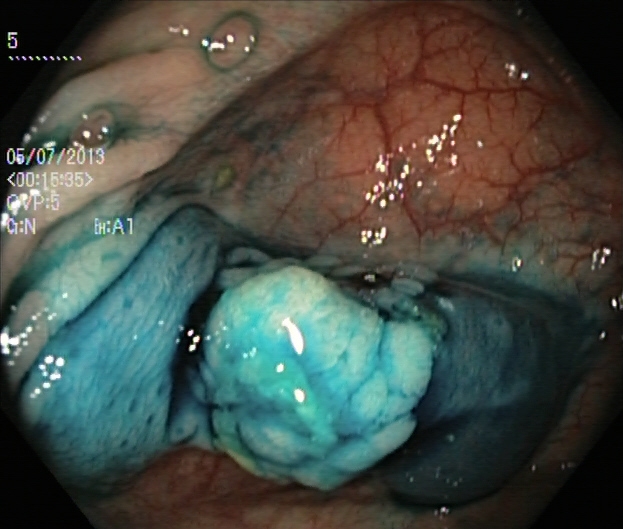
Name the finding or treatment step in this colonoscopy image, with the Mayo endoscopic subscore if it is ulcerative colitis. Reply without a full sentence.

dyed and lifted polyp (pre-resection)